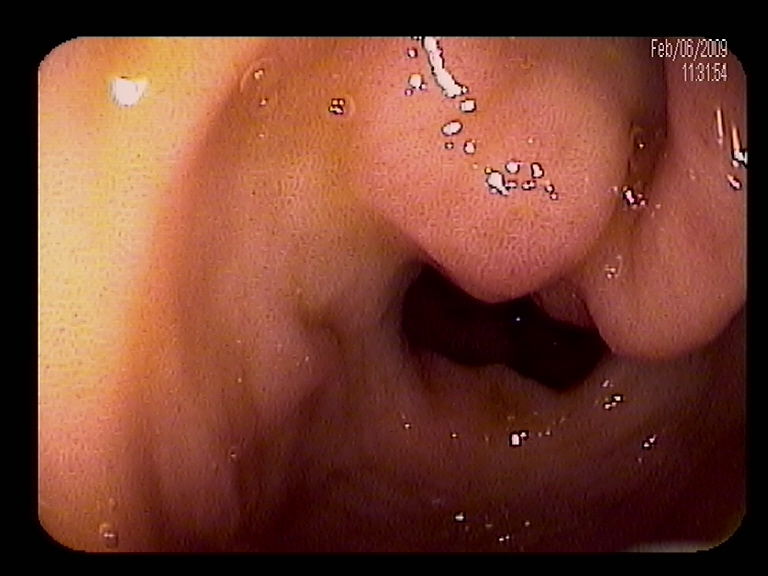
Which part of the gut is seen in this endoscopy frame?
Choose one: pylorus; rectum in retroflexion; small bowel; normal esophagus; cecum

pylorus